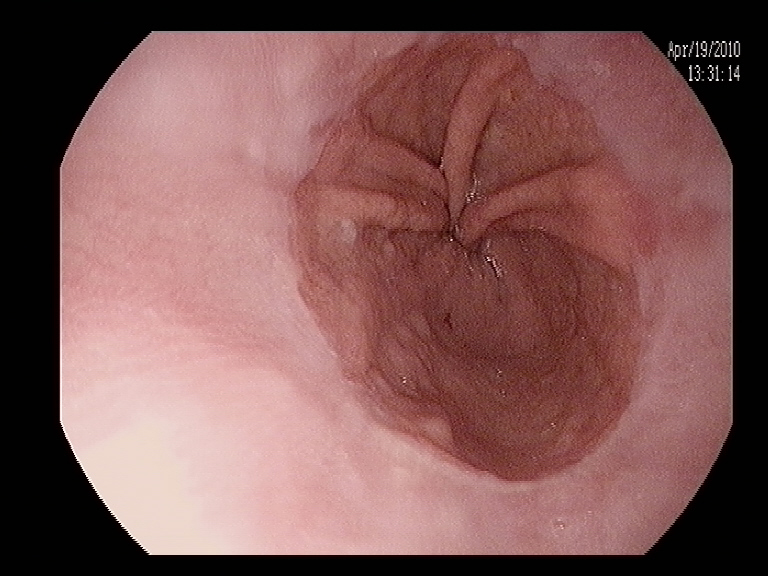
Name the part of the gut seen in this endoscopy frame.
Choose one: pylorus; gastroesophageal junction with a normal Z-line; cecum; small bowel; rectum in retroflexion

gastroesophageal junction with a normal Z-line